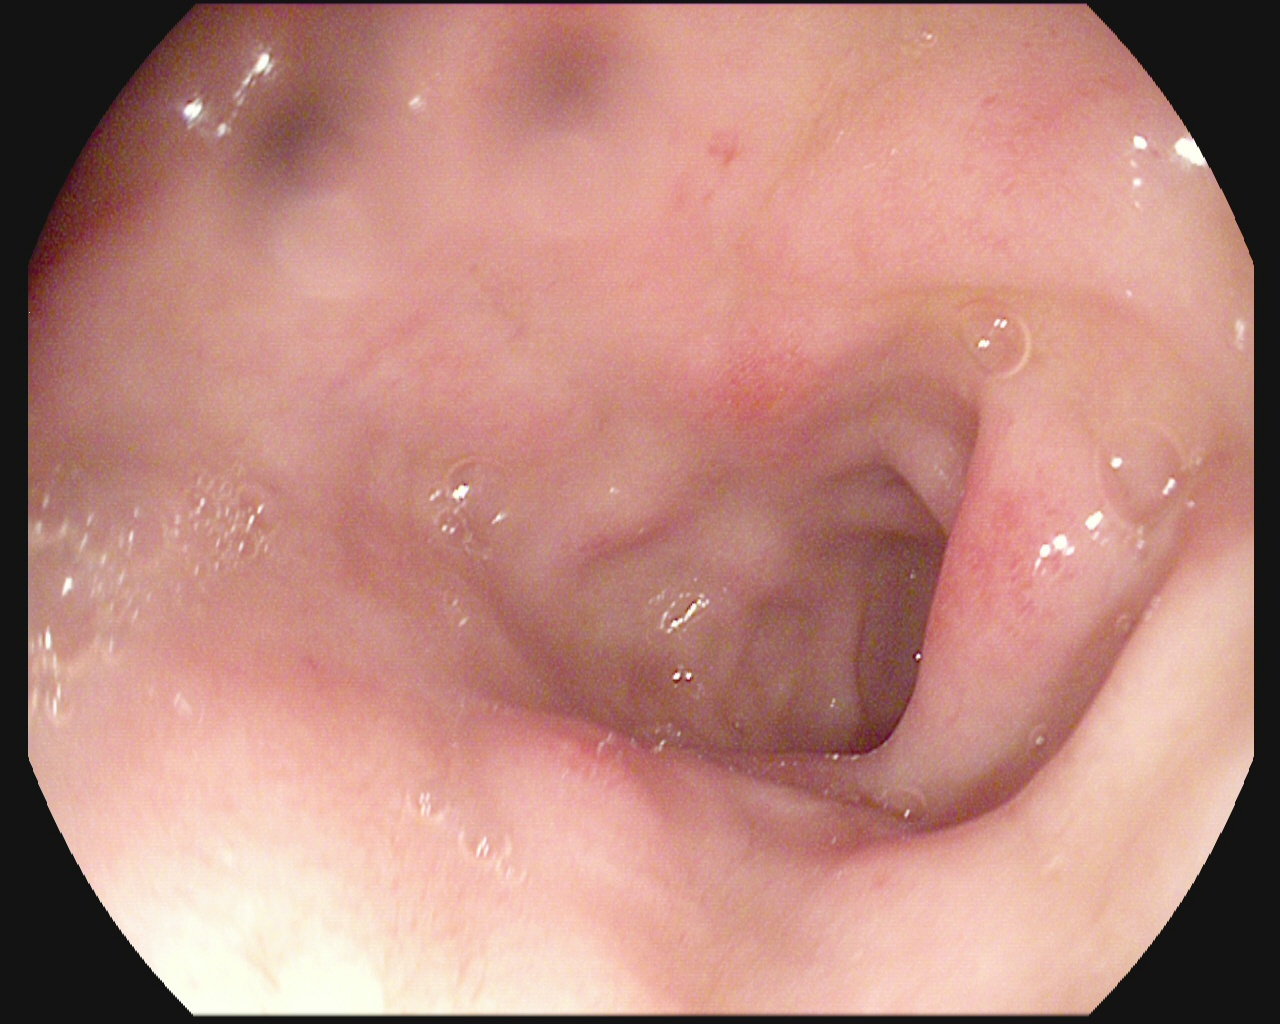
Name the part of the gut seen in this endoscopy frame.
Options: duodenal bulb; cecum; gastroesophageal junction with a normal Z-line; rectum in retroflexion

duodenal bulb